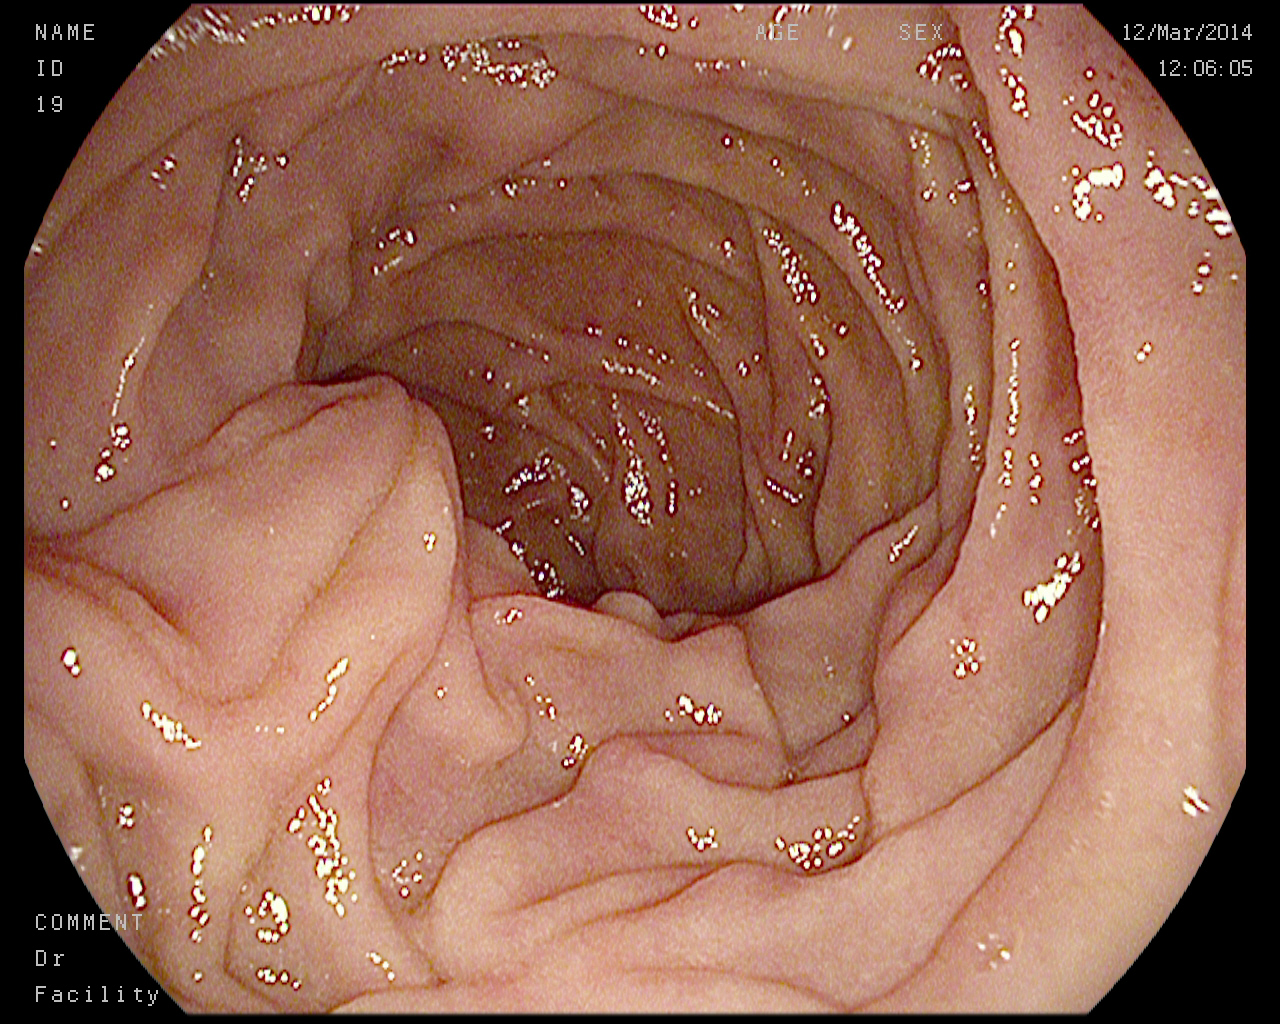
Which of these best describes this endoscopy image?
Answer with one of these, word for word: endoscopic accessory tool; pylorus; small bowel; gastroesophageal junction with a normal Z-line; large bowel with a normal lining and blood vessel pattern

small bowel